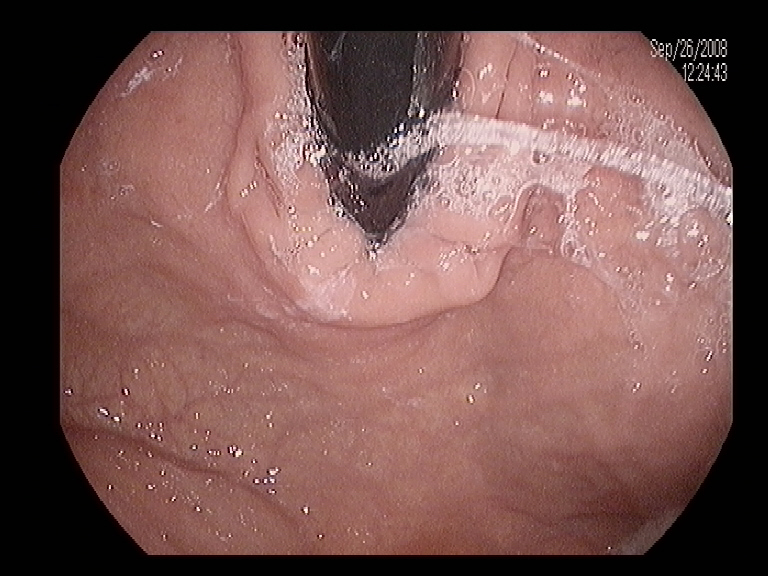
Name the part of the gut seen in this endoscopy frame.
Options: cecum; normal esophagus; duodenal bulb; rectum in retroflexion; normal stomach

normal stomach